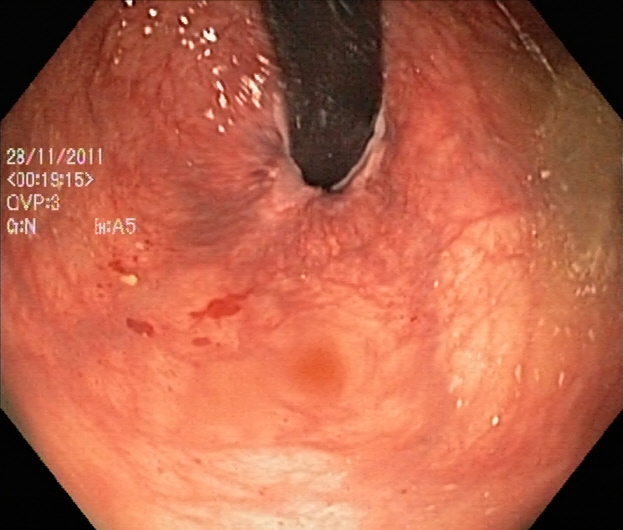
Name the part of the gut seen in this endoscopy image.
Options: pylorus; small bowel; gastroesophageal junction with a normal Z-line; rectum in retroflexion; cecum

rectum in retroflexion